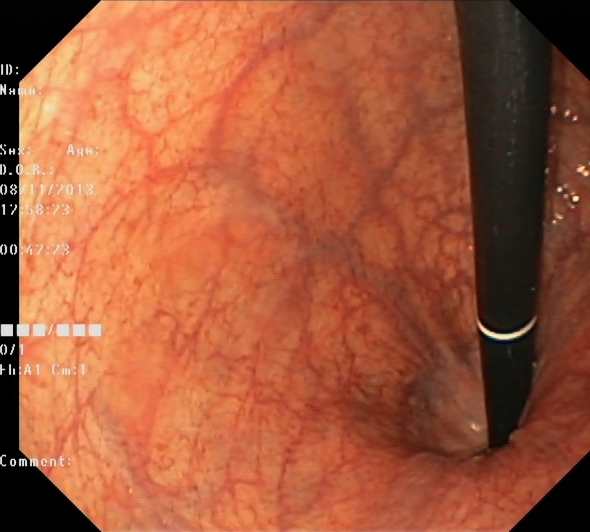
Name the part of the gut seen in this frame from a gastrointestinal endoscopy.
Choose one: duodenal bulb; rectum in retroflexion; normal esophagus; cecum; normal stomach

rectum in retroflexion